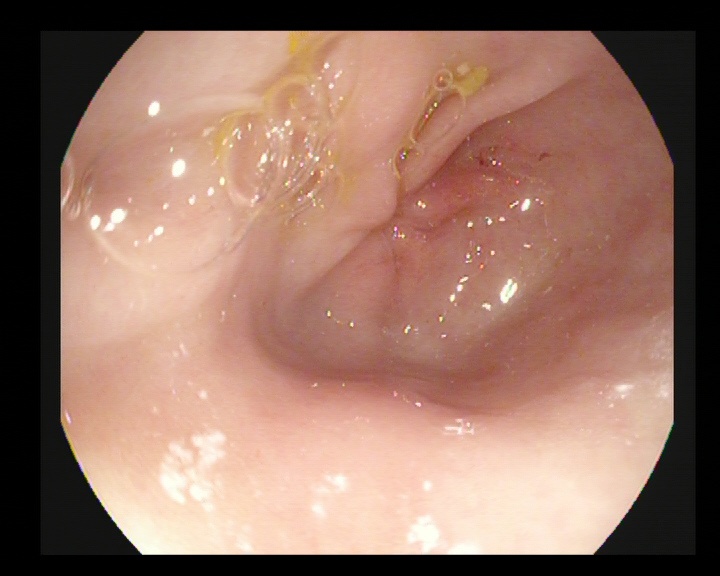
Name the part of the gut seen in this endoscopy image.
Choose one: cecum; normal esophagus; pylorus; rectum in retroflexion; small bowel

pylorus